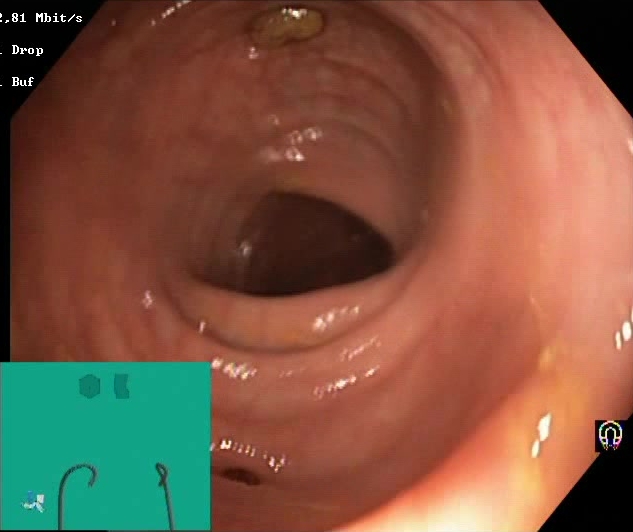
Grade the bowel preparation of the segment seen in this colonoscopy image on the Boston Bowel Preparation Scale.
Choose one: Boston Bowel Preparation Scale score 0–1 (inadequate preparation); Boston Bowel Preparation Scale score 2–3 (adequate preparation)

Boston Bowel Preparation Scale score 2–3 (adequate preparation)